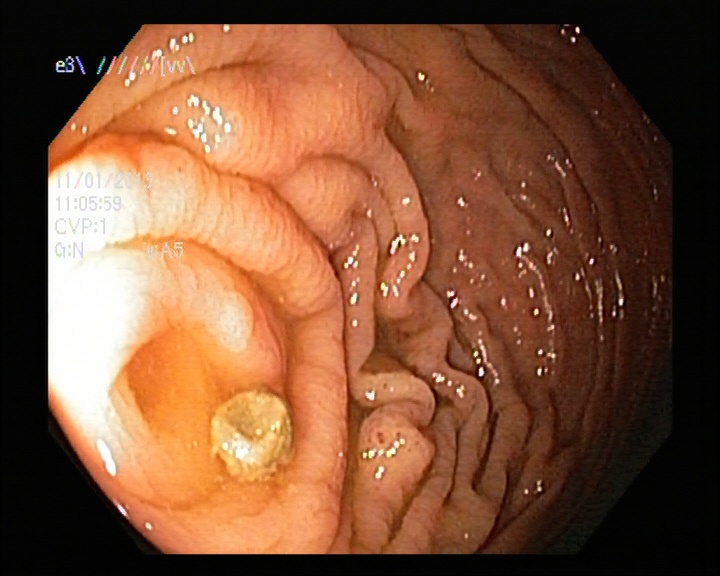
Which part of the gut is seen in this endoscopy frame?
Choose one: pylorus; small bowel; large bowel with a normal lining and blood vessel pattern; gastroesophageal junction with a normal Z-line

large bowel with a normal lining and blood vessel pattern